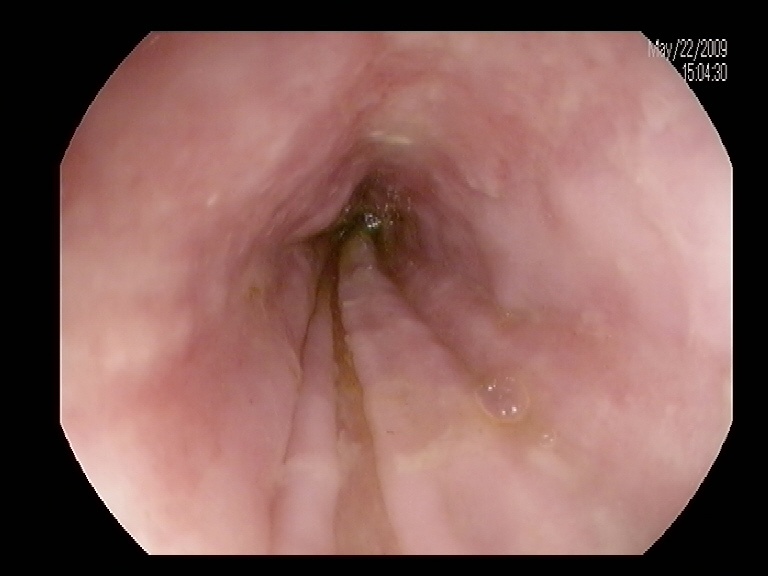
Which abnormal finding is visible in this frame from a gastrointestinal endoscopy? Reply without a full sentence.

esophagitis